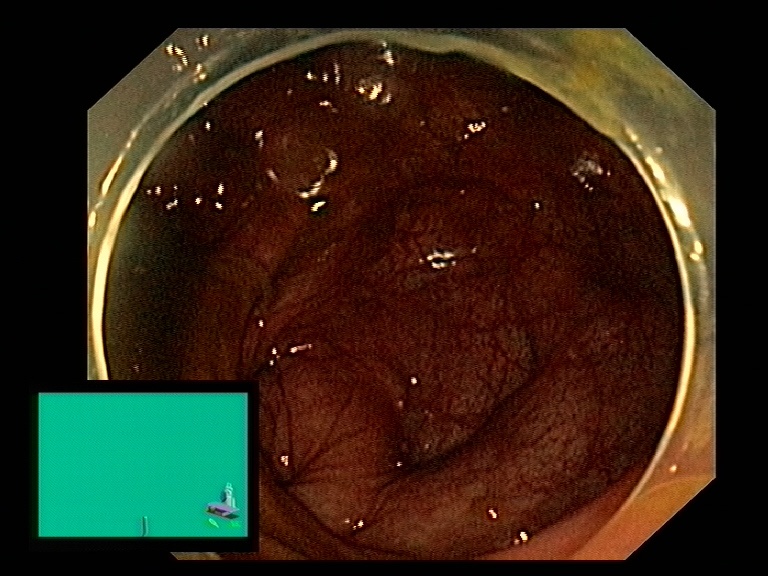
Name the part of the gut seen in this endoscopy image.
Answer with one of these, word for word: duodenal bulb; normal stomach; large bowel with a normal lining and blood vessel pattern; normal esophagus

large bowel with a normal lining and blood vessel pattern